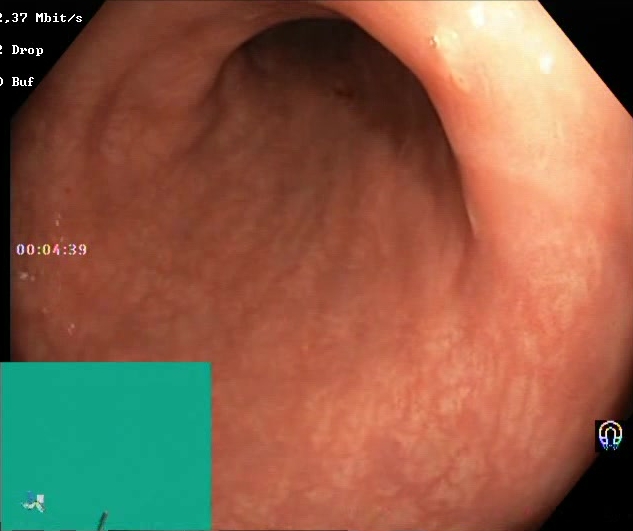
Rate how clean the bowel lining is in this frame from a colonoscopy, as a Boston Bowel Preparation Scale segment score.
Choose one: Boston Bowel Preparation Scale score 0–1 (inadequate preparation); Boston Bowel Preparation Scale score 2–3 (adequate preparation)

Boston Bowel Preparation Scale score 2–3 (adequate preparation)